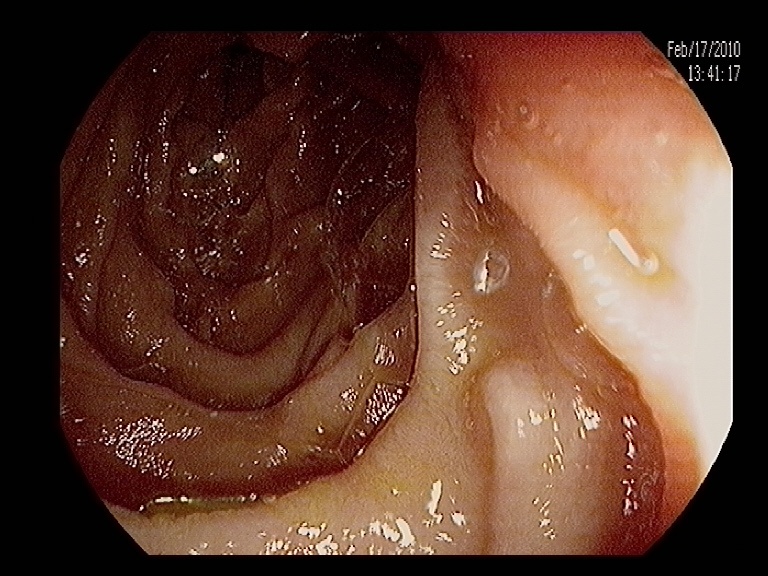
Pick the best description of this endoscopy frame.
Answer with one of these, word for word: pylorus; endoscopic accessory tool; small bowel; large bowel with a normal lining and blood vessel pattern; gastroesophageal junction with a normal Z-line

small bowel